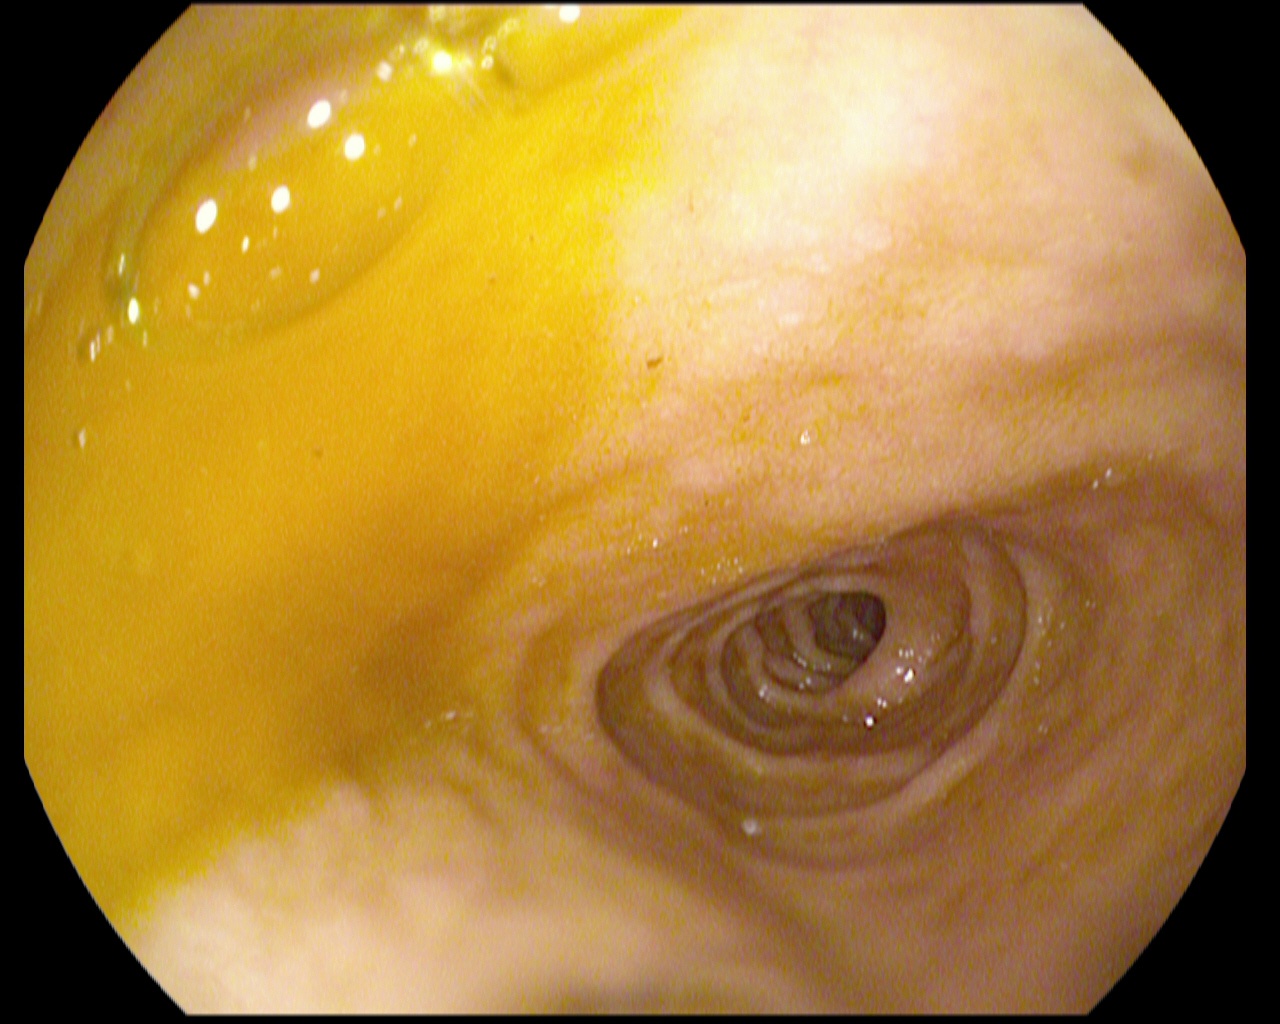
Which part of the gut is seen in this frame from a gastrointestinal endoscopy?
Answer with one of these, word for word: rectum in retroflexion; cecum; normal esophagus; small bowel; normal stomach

small bowel